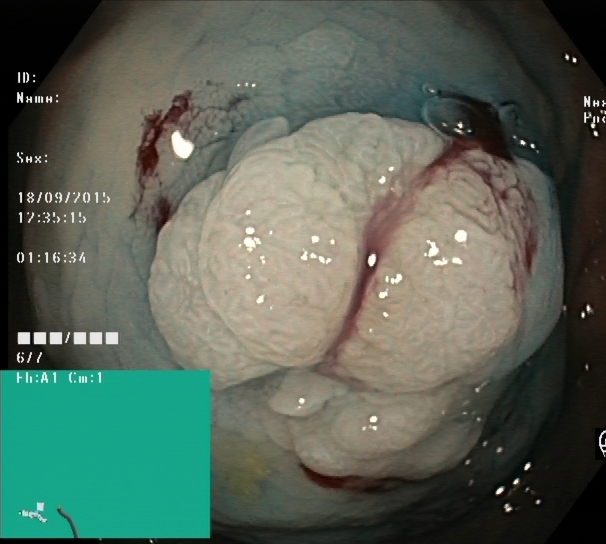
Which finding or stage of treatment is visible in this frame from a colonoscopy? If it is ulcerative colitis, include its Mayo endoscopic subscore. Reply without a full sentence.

dyed and lifted polyp (pre-resection)